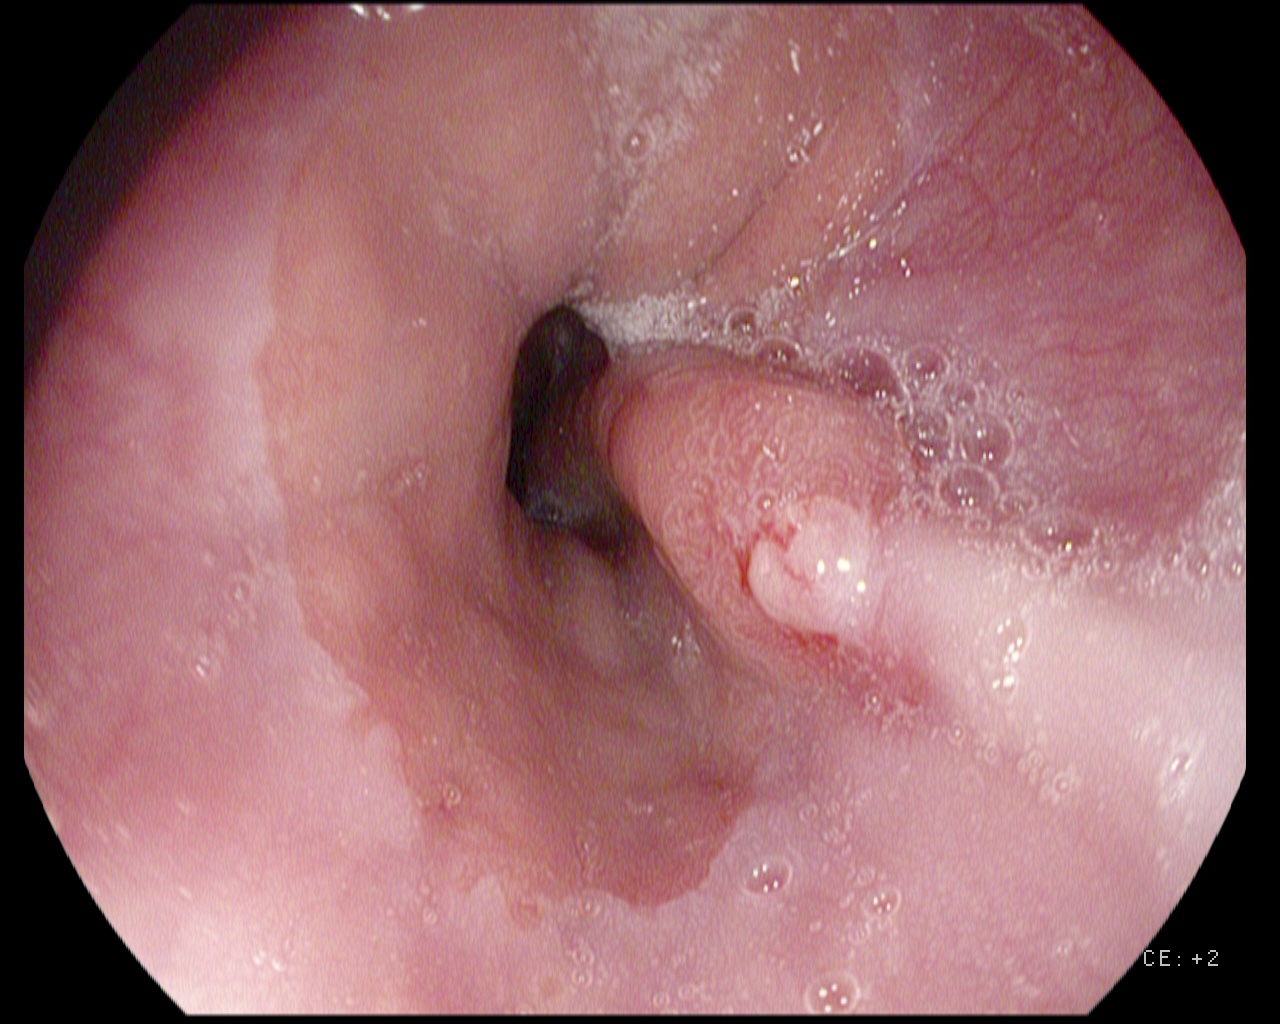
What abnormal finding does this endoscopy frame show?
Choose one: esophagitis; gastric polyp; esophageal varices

esophagitis